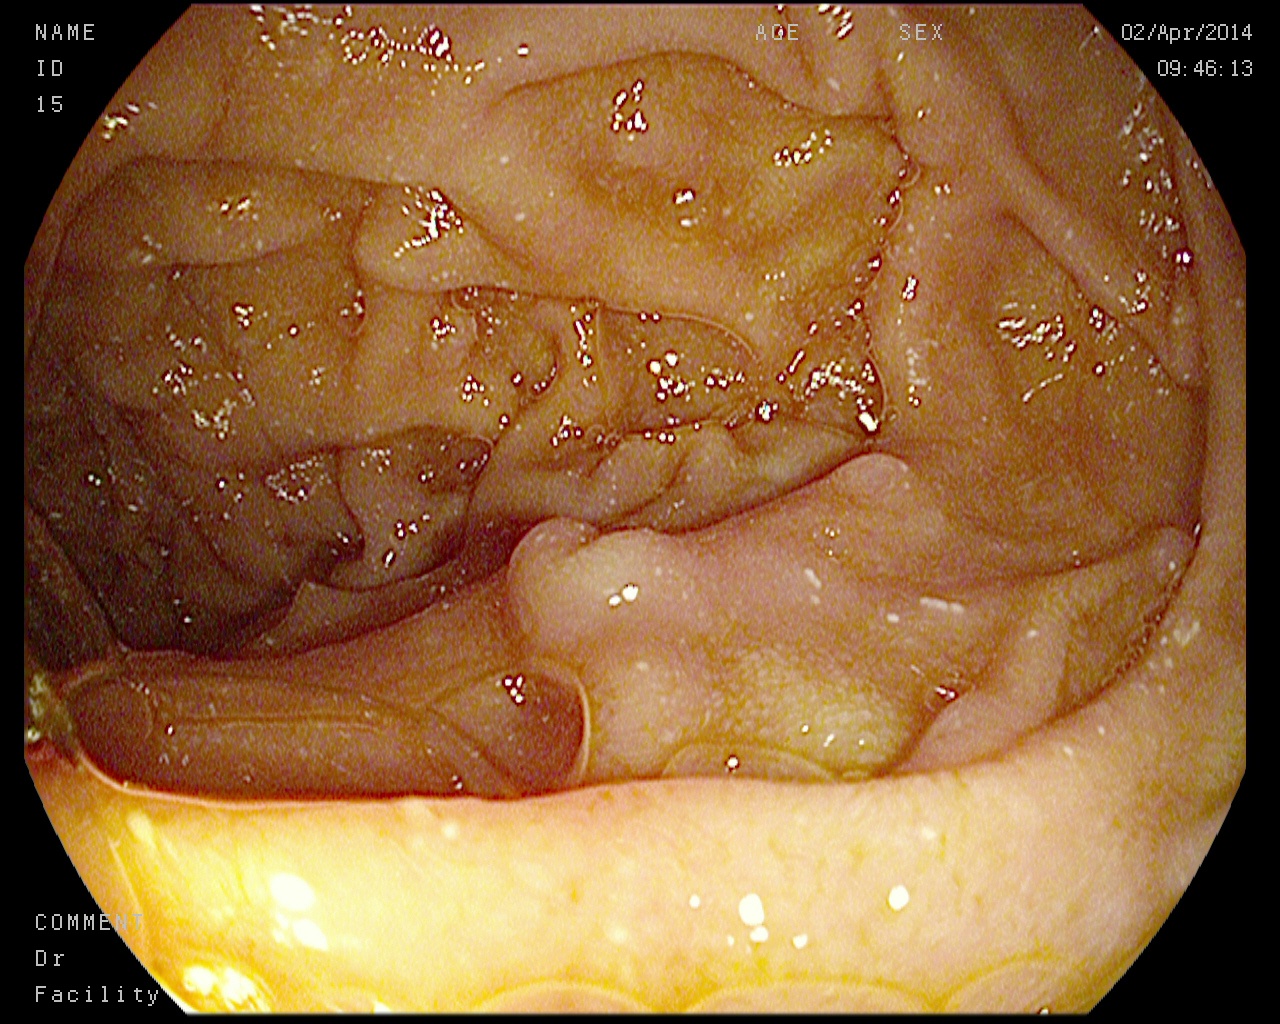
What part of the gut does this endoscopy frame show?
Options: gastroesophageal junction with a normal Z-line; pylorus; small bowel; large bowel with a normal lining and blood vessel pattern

small bowel